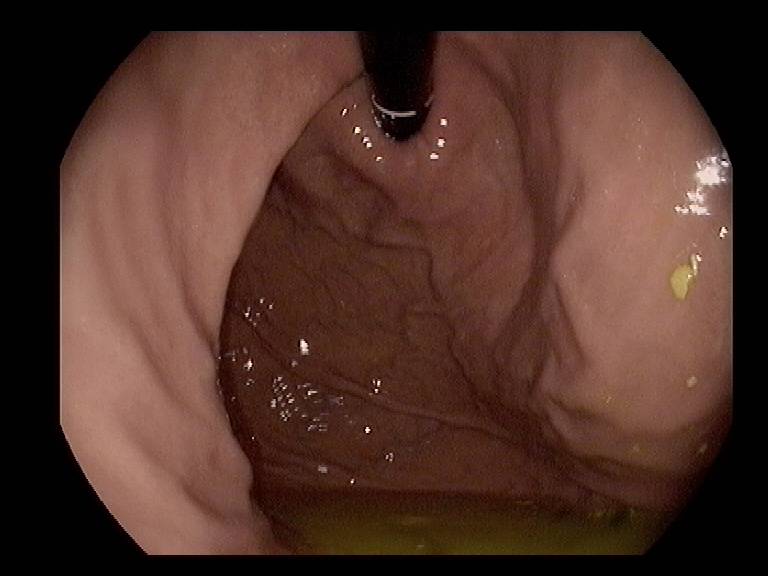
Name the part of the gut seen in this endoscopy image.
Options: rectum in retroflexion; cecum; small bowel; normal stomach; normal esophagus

normal stomach